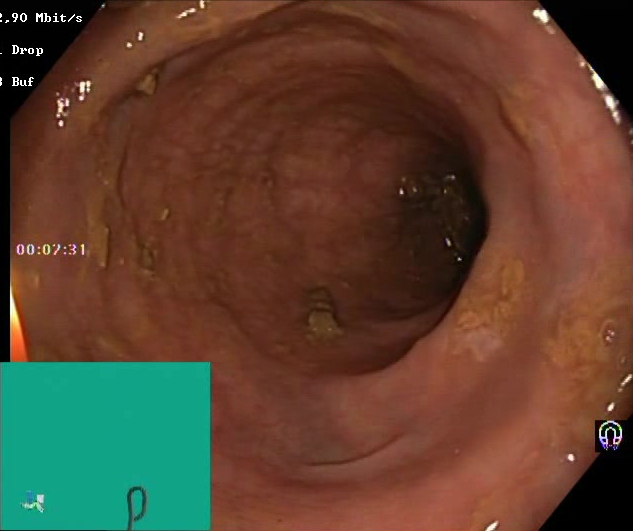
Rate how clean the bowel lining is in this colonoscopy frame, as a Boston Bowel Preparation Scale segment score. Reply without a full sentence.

Boston Bowel Preparation Scale score 2–3 (adequate preparation)